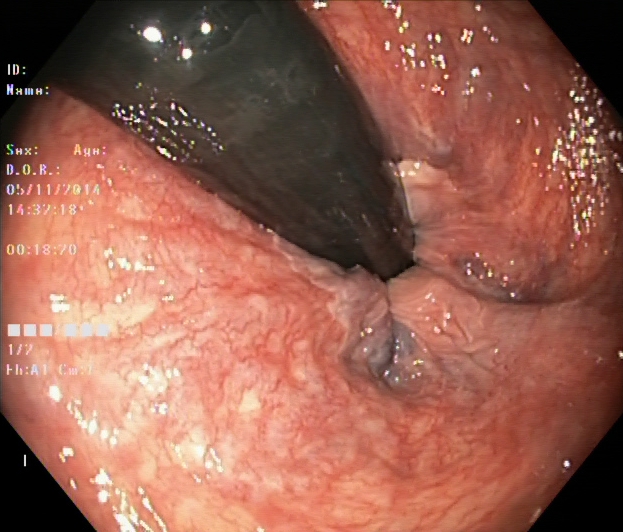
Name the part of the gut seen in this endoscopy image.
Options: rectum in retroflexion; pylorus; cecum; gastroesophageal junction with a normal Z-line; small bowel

rectum in retroflexion